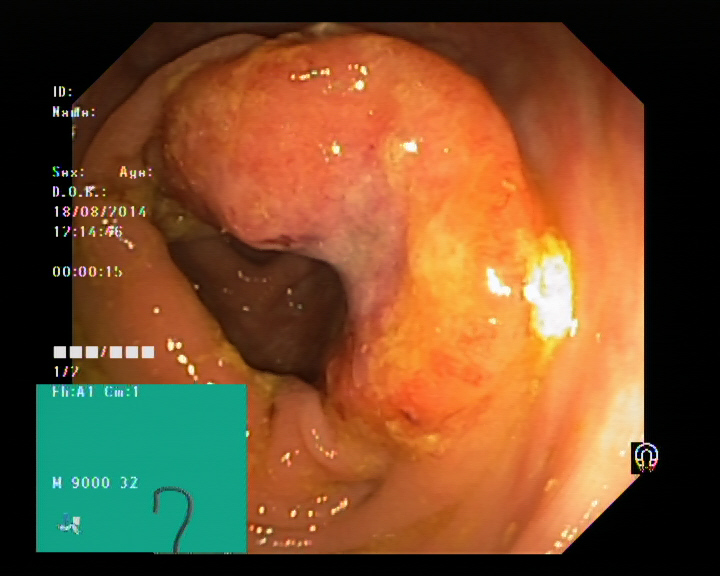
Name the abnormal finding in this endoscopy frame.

colorectal cancer